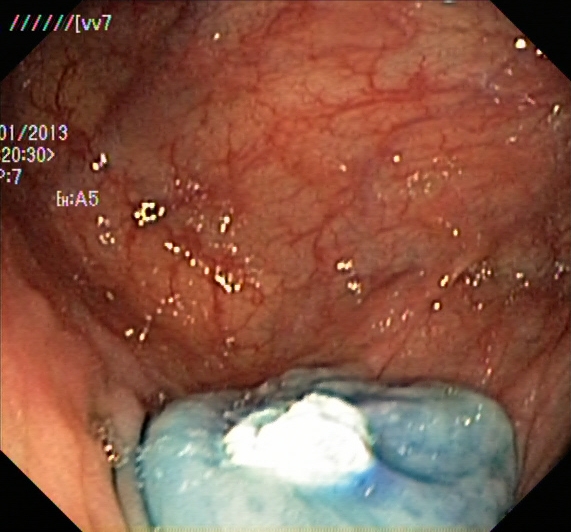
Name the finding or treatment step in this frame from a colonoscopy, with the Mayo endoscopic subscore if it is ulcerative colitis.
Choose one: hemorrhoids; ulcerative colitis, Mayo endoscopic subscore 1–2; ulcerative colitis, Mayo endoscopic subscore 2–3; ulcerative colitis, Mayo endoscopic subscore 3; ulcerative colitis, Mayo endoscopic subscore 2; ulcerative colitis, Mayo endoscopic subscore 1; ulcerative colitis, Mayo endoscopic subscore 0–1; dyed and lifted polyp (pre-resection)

dyed and lifted polyp (pre-resection)